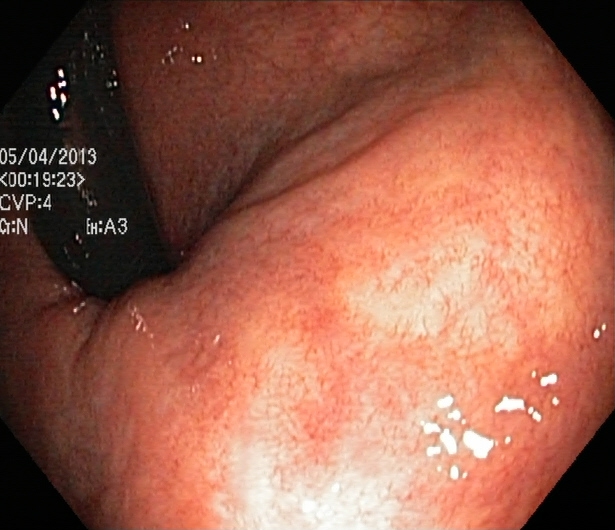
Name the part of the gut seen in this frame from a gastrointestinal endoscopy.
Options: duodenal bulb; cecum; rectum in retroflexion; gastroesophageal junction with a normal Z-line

rectum in retroflexion